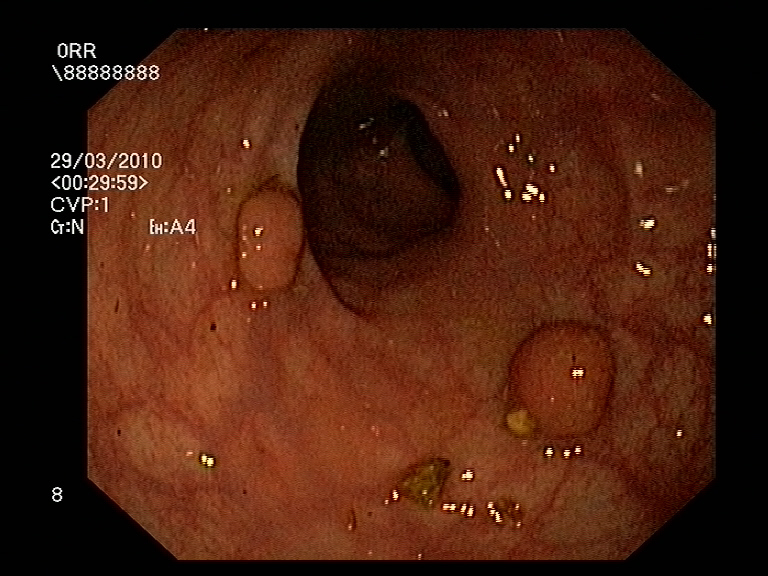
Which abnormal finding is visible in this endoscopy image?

colon polyp